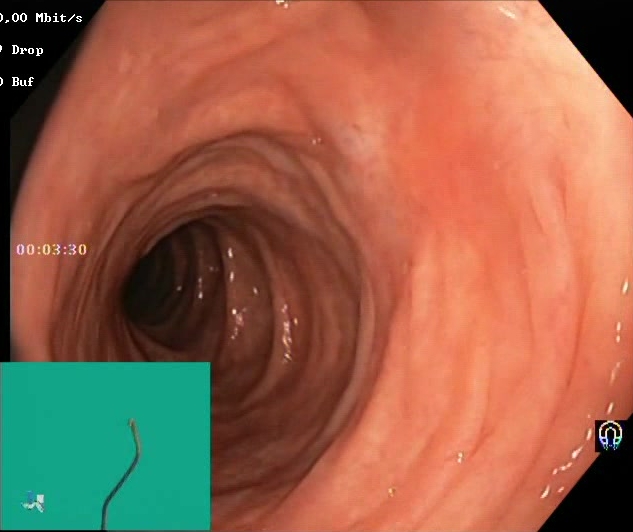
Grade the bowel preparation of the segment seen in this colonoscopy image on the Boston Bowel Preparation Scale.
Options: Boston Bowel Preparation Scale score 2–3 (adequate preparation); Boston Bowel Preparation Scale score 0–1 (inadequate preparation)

Boston Bowel Preparation Scale score 2–3 (adequate preparation)